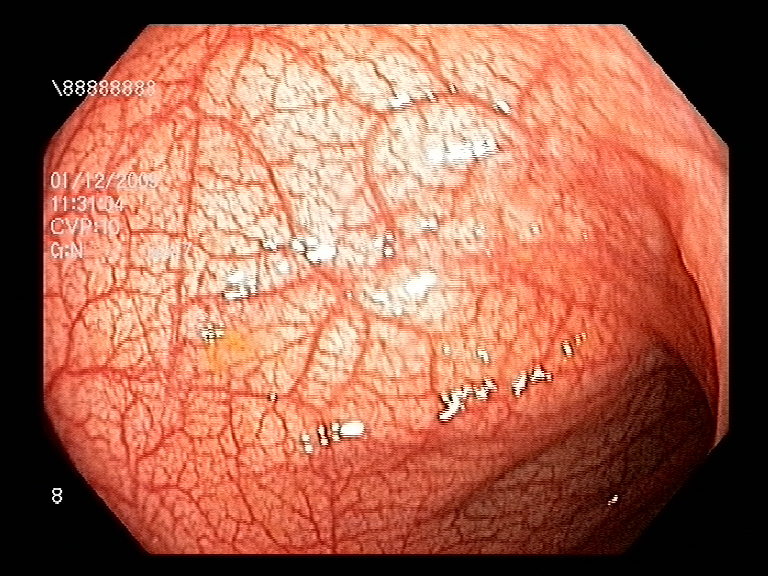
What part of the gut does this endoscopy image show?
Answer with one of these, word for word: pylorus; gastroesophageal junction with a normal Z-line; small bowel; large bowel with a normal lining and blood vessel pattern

large bowel with a normal lining and blood vessel pattern